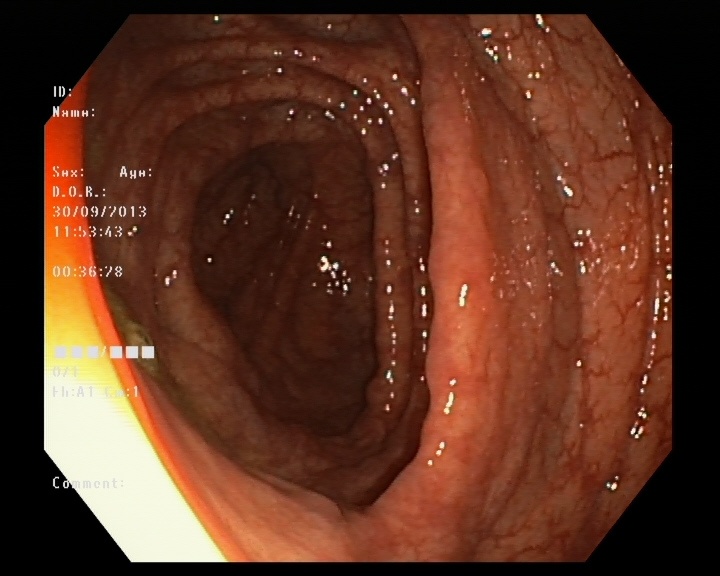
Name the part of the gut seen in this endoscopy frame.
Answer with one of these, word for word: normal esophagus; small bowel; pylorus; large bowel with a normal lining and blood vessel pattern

large bowel with a normal lining and blood vessel pattern